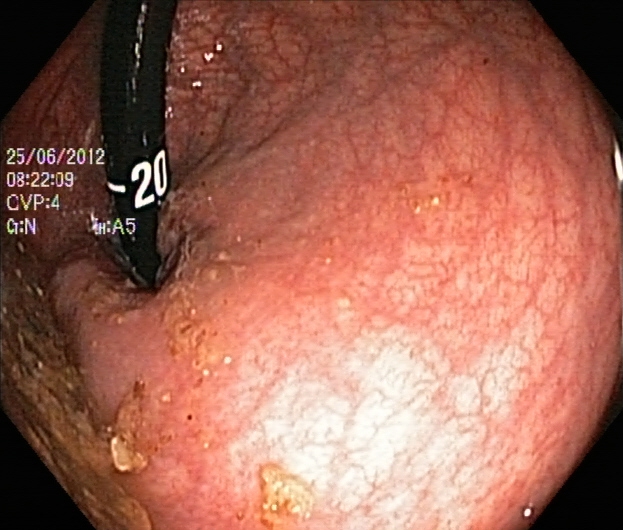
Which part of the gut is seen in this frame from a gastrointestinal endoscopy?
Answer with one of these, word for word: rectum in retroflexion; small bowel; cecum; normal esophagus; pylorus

rectum in retroflexion